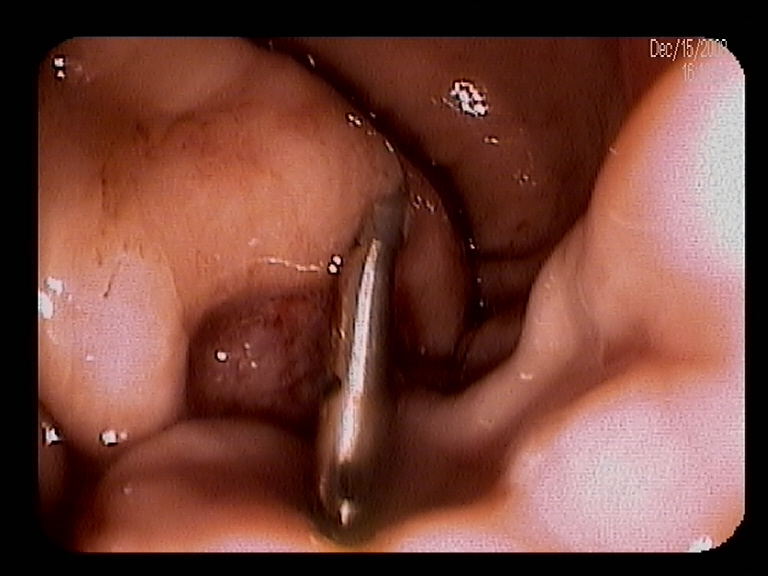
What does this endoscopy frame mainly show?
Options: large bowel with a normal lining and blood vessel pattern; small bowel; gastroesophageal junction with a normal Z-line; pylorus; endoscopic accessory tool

endoscopic accessory tool